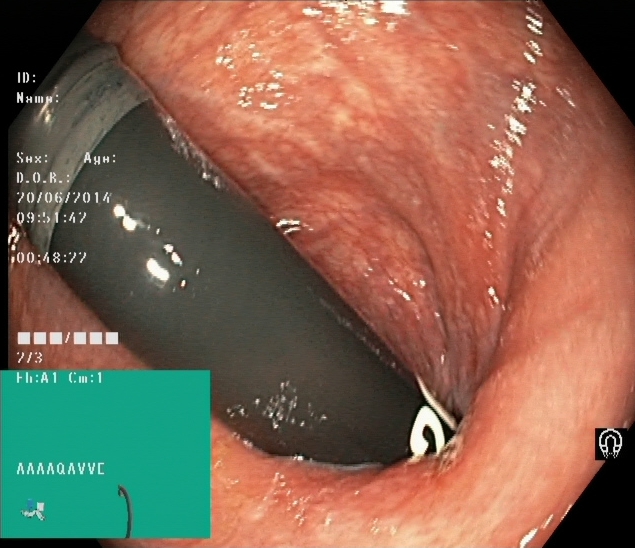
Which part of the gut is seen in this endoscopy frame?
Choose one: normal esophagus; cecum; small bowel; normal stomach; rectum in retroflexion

rectum in retroflexion